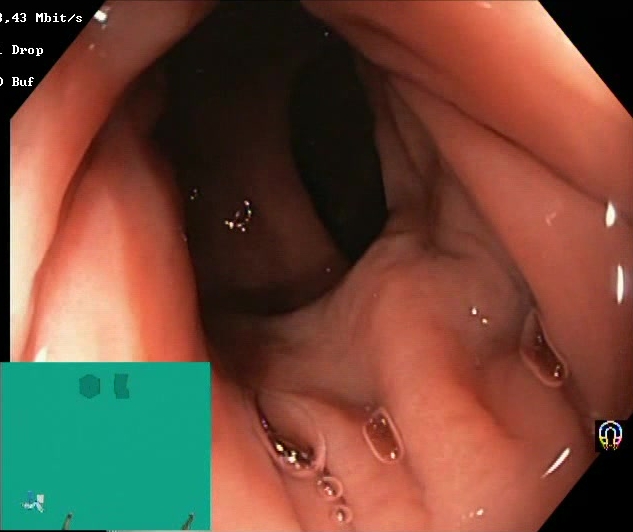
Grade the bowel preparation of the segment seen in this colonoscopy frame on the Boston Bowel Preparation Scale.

Boston Bowel Preparation Scale score 2–3 (adequate preparation)